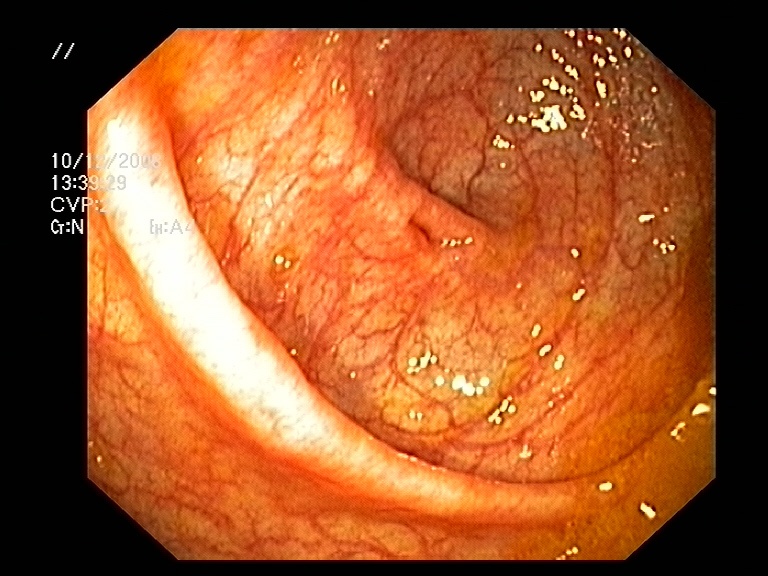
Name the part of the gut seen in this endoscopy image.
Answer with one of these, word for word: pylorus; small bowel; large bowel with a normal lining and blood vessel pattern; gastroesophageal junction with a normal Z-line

large bowel with a normal lining and blood vessel pattern